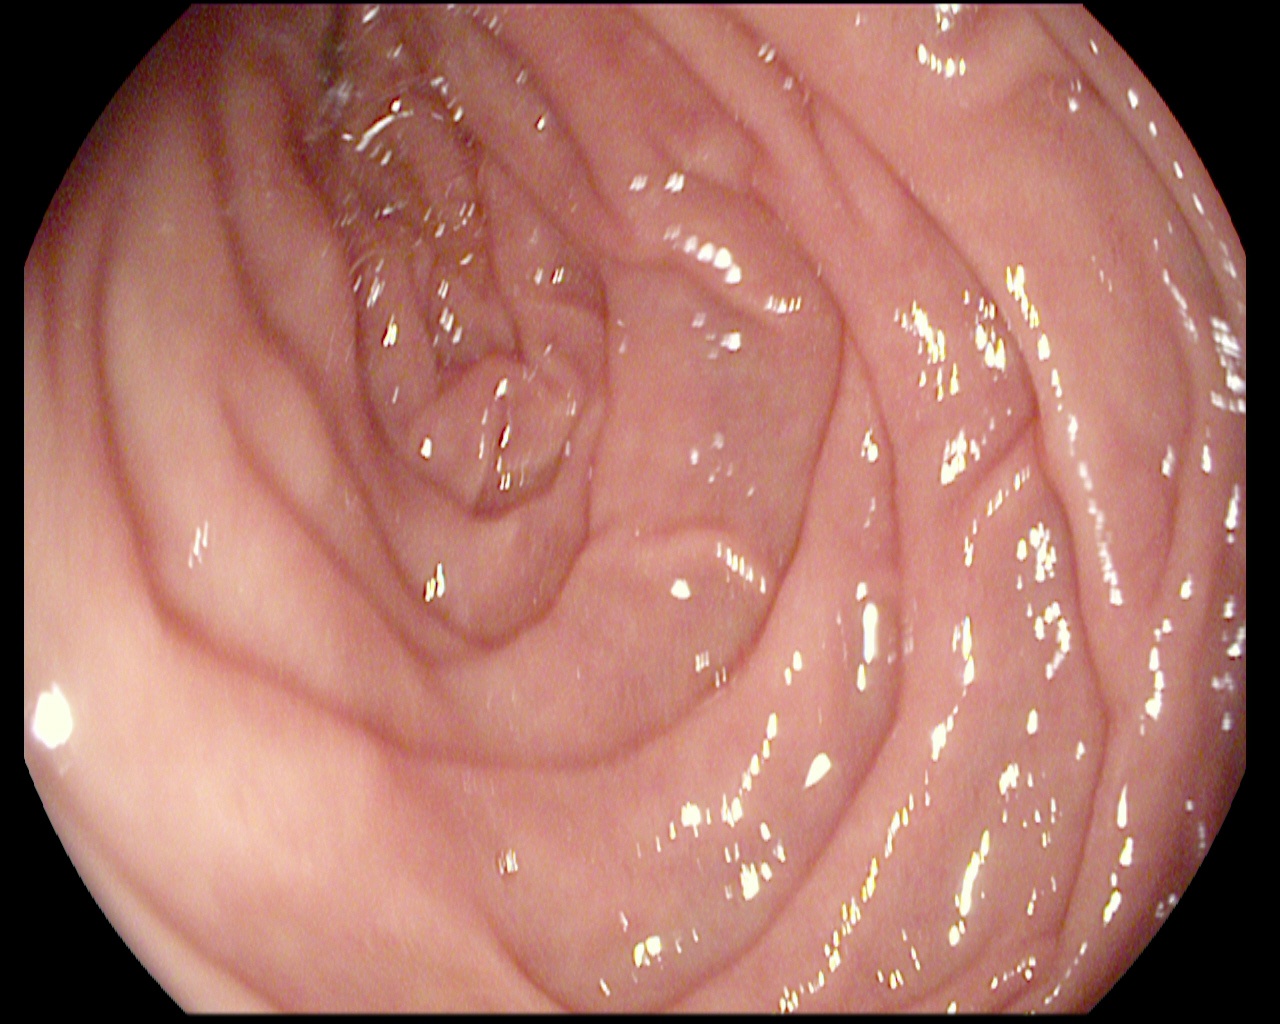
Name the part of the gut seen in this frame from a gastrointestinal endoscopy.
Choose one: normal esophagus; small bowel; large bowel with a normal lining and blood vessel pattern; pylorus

small bowel